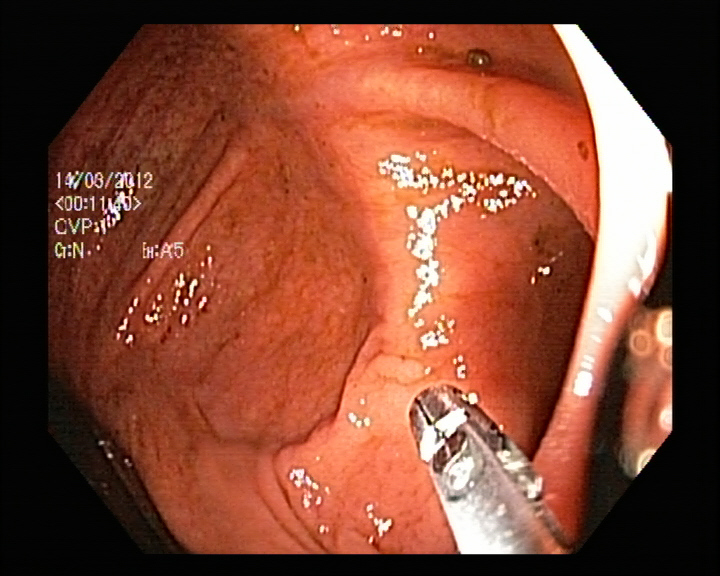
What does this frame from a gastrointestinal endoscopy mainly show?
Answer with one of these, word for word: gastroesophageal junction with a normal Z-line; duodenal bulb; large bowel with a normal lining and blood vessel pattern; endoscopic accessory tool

endoscopic accessory tool